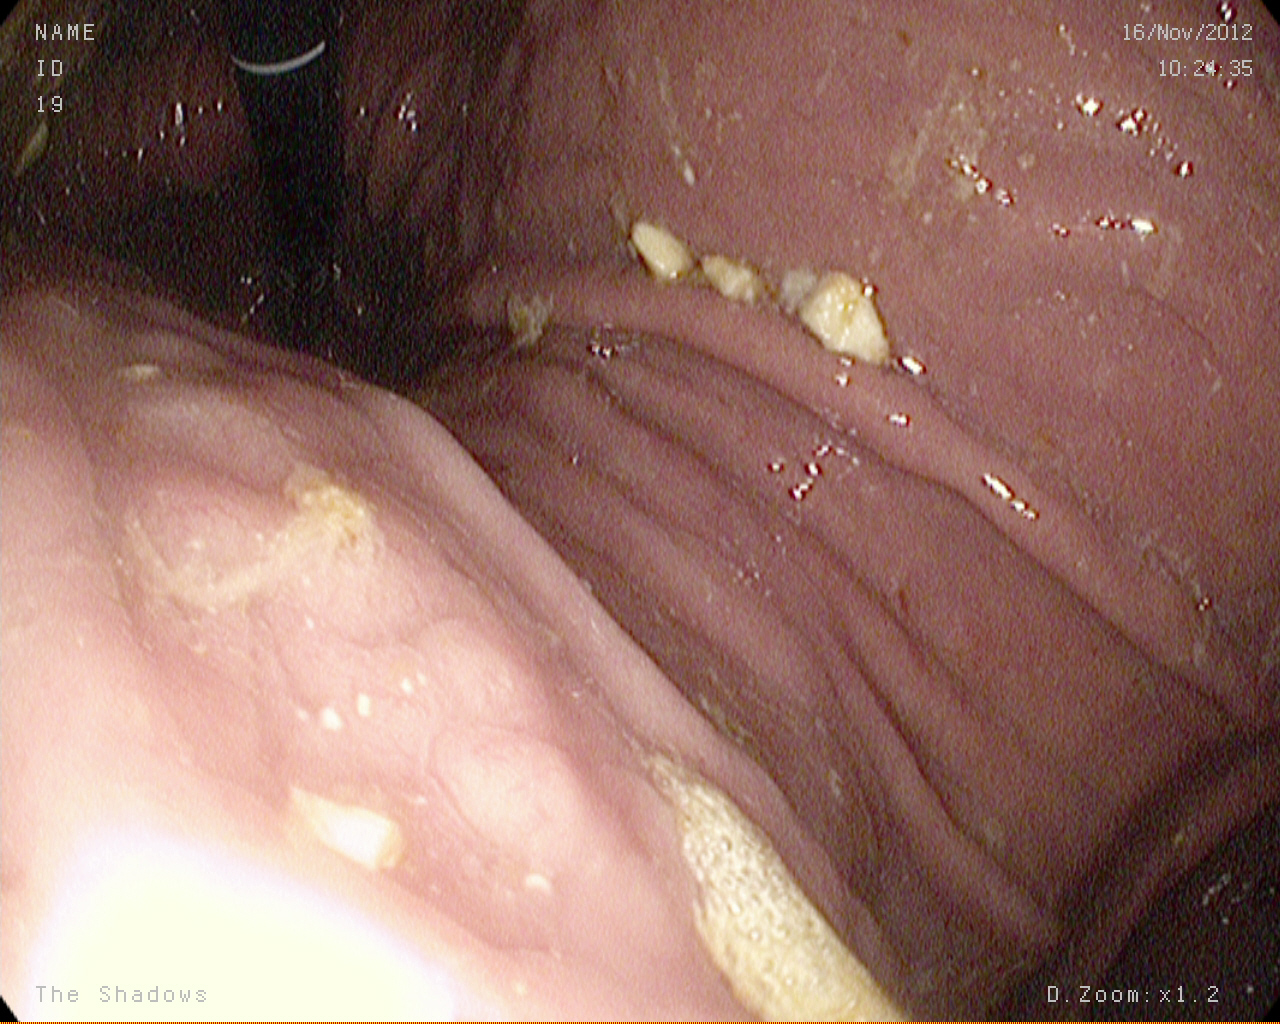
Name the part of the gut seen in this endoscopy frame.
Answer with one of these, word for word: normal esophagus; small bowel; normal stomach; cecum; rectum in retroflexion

normal stomach